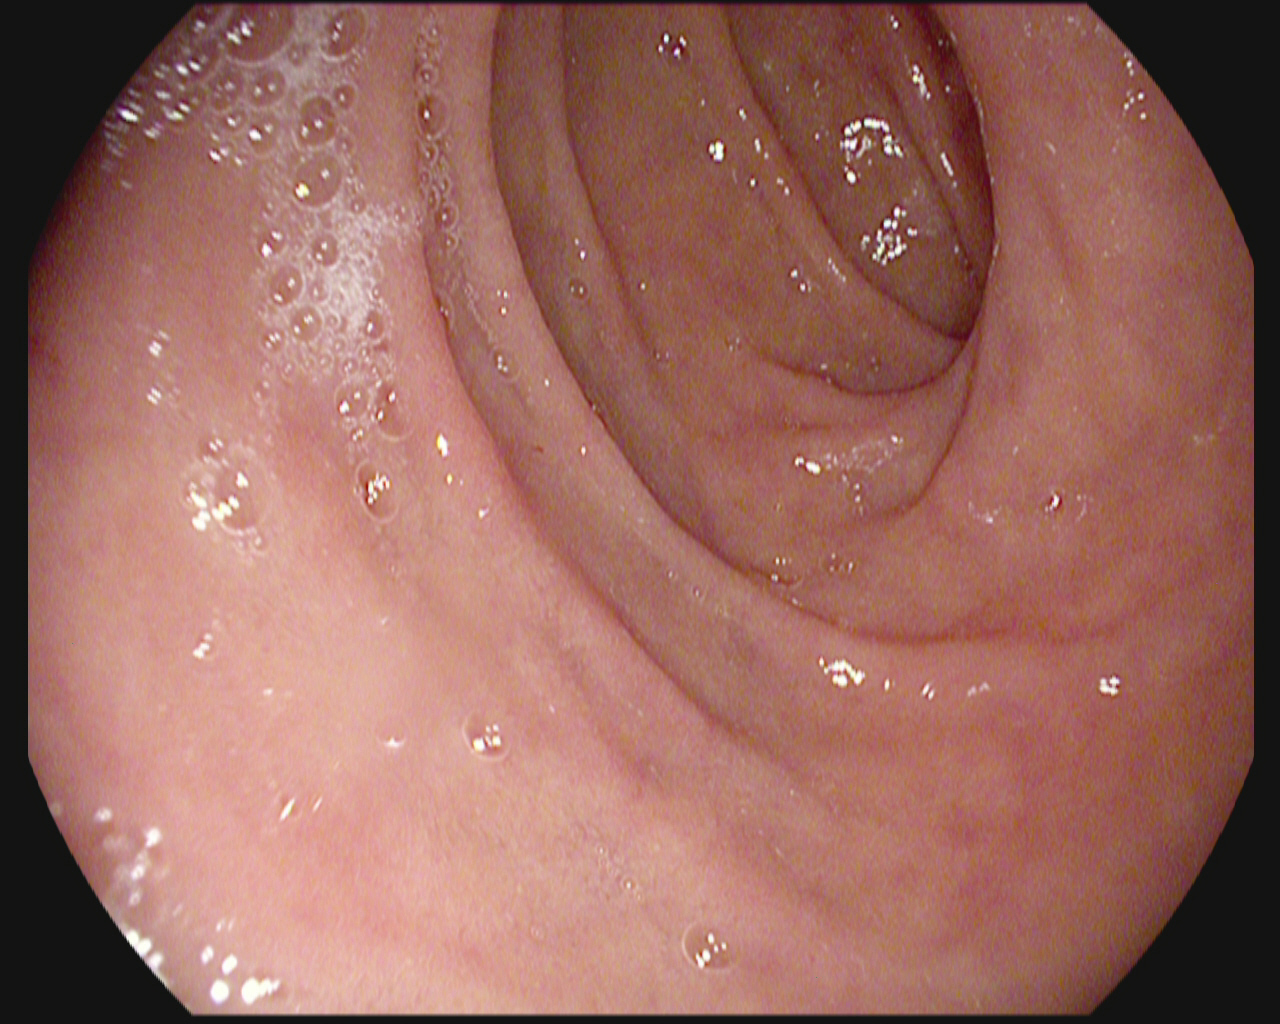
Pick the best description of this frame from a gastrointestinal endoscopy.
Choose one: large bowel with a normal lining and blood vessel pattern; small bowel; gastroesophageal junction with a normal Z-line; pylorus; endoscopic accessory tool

small bowel